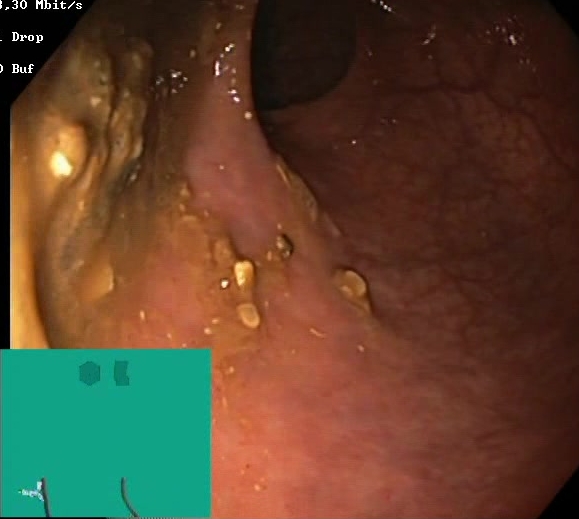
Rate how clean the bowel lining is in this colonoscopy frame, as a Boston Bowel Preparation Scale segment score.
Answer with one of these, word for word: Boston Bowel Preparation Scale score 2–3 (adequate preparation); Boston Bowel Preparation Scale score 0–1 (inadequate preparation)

Boston Bowel Preparation Scale score 0–1 (inadequate preparation)